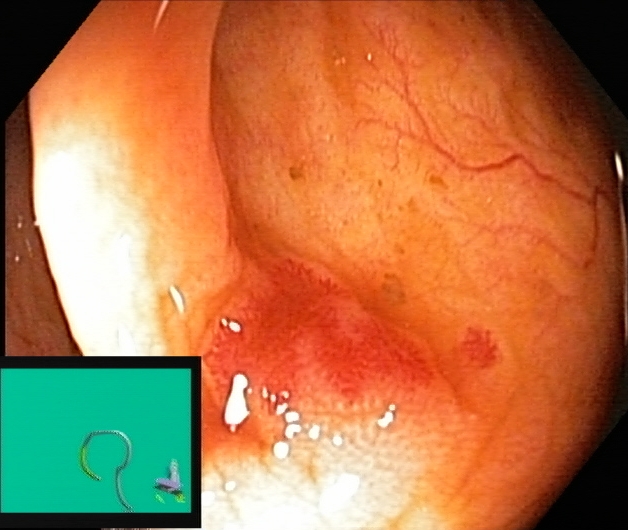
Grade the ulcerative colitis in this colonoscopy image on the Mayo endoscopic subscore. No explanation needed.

ulcerative colitis, Mayo endoscopic subscore 1